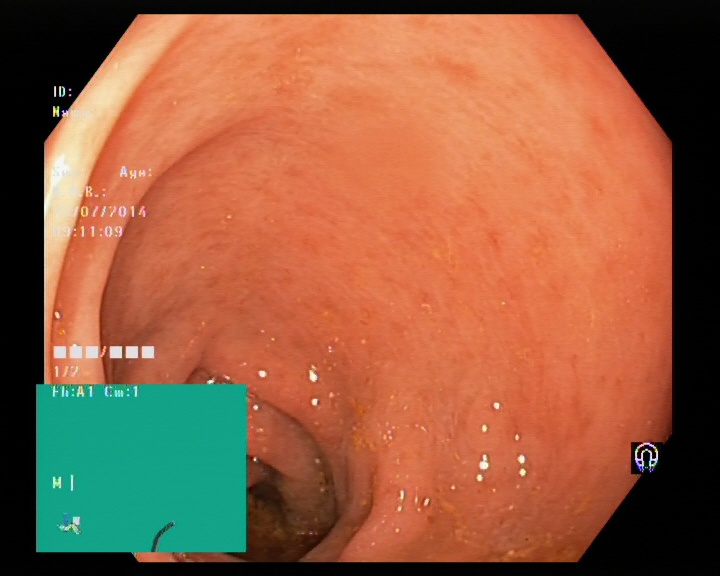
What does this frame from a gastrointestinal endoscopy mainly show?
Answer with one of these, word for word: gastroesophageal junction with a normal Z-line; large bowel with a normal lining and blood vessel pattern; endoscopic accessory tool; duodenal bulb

large bowel with a normal lining and blood vessel pattern